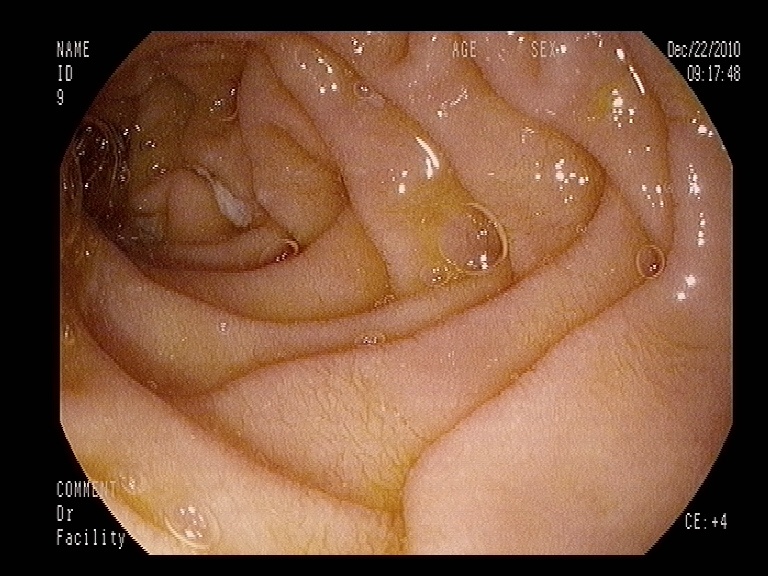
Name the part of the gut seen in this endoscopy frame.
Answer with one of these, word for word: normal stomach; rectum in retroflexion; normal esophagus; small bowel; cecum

small bowel